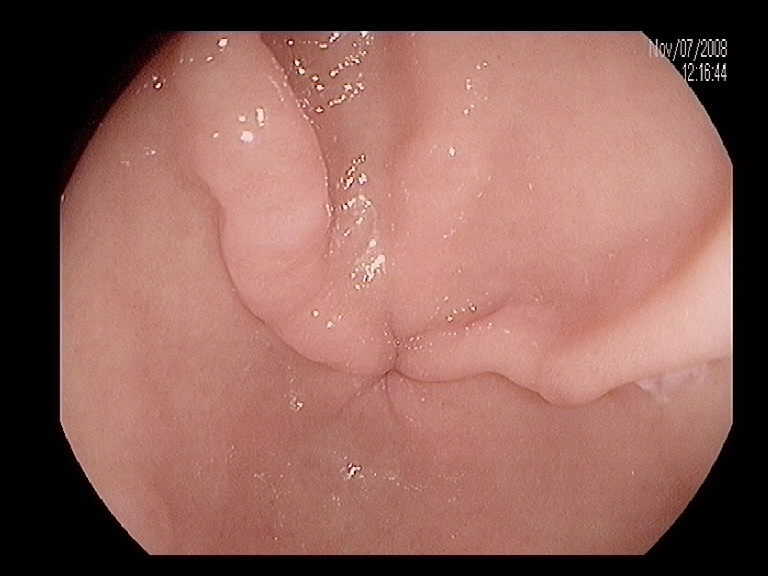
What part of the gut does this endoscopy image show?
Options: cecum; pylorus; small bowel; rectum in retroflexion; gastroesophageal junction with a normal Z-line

pylorus